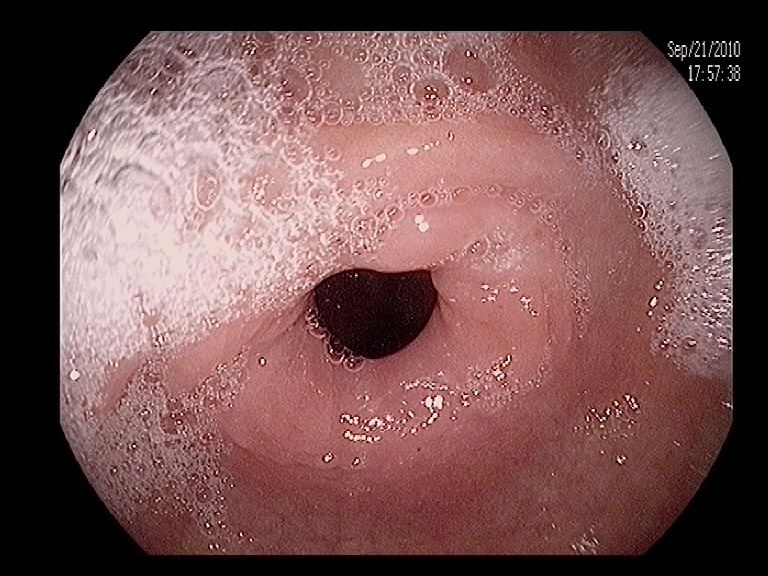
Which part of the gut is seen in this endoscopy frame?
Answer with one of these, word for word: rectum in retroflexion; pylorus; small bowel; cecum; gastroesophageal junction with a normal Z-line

pylorus